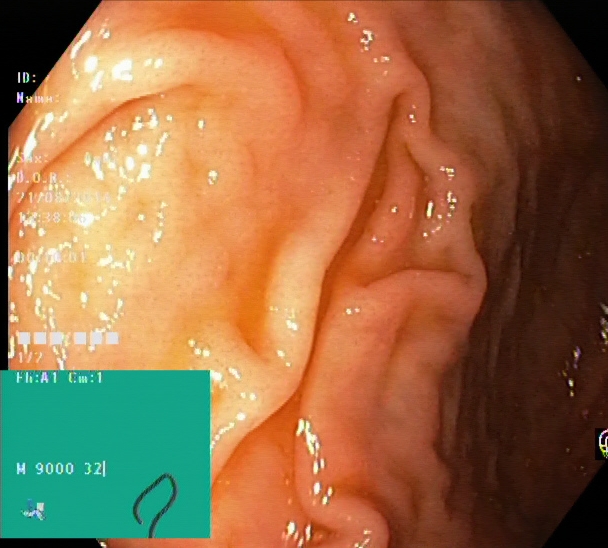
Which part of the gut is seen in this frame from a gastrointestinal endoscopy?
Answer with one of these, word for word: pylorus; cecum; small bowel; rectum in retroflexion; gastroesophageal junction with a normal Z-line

cecum